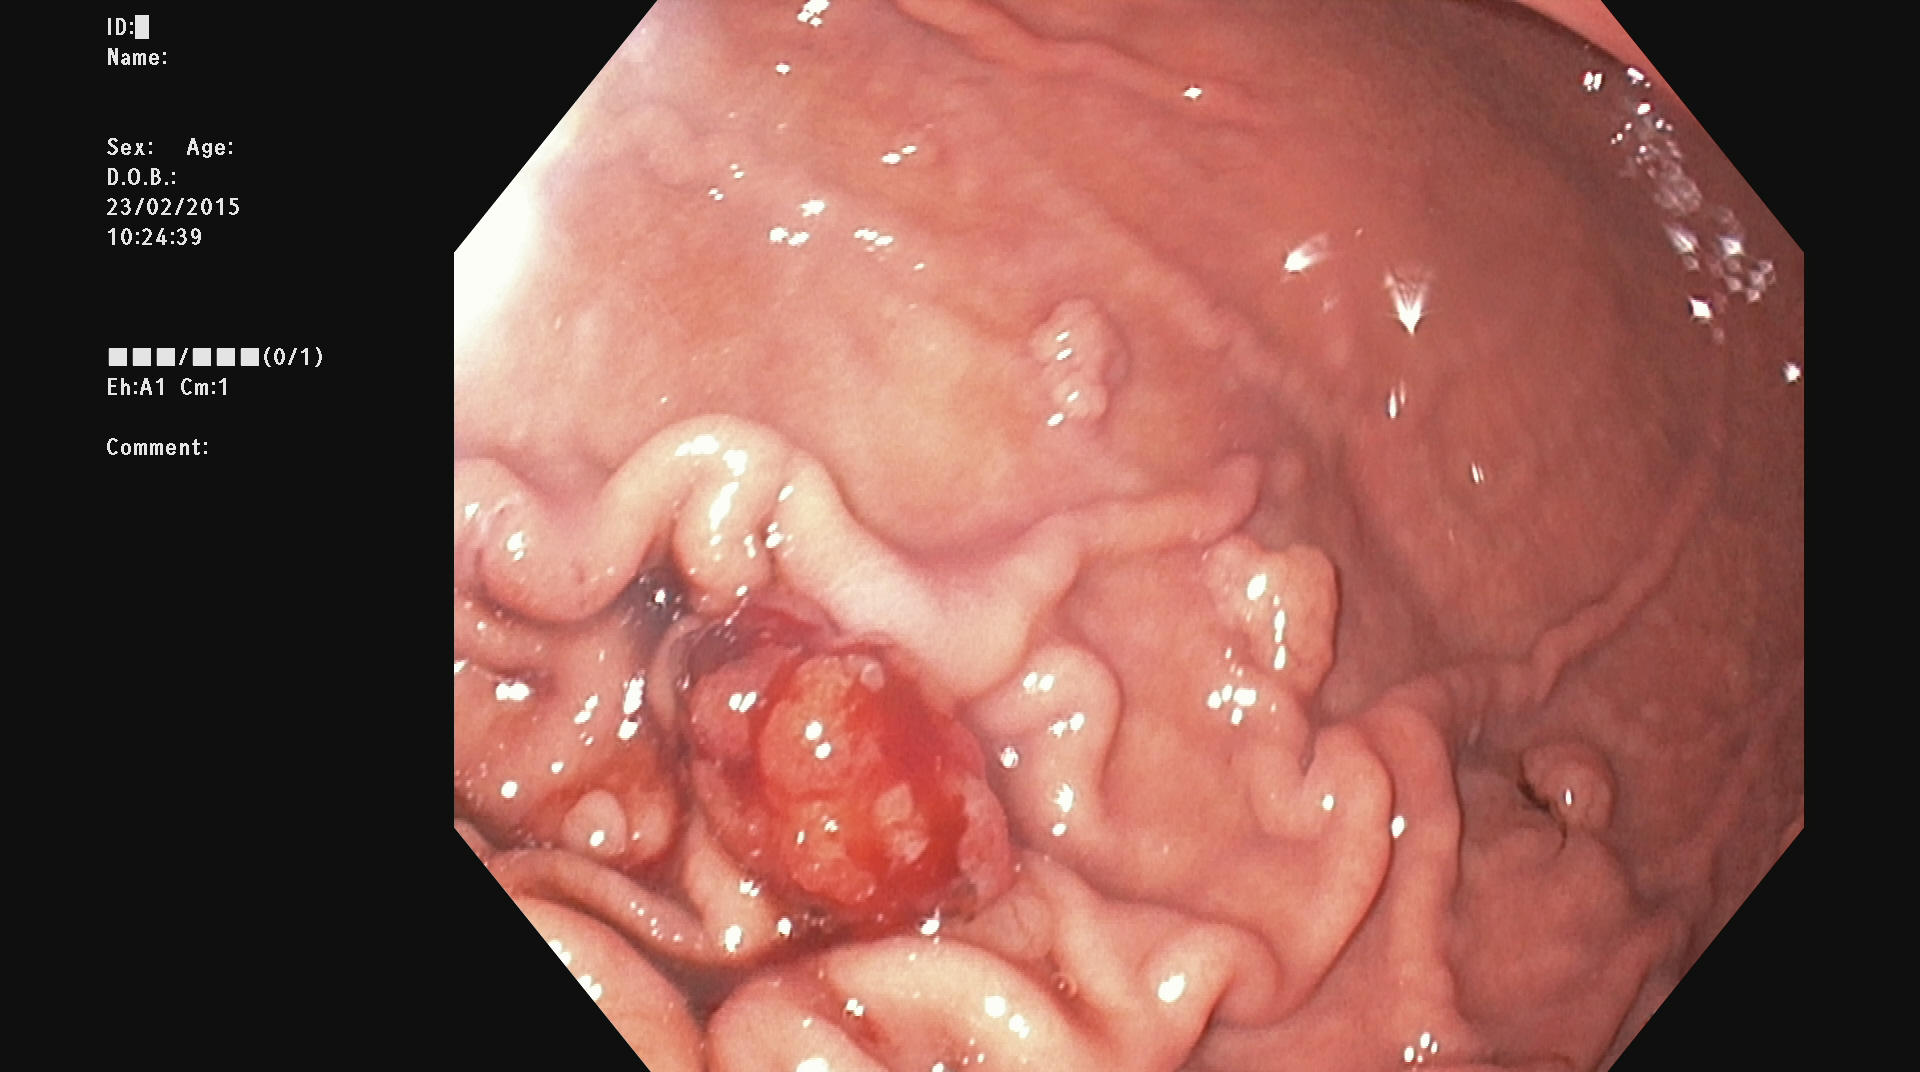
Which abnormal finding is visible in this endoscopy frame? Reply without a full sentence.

gastric polyp